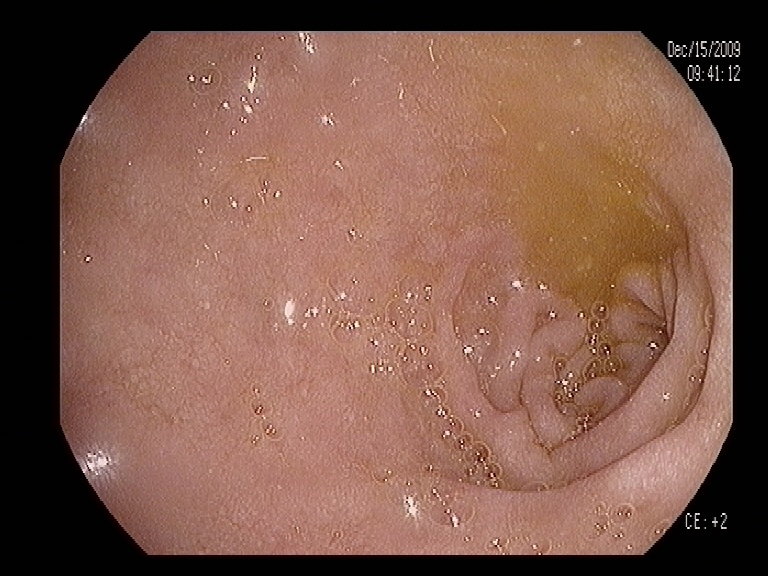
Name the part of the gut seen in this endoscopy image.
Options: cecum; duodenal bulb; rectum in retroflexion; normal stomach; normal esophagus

duodenal bulb